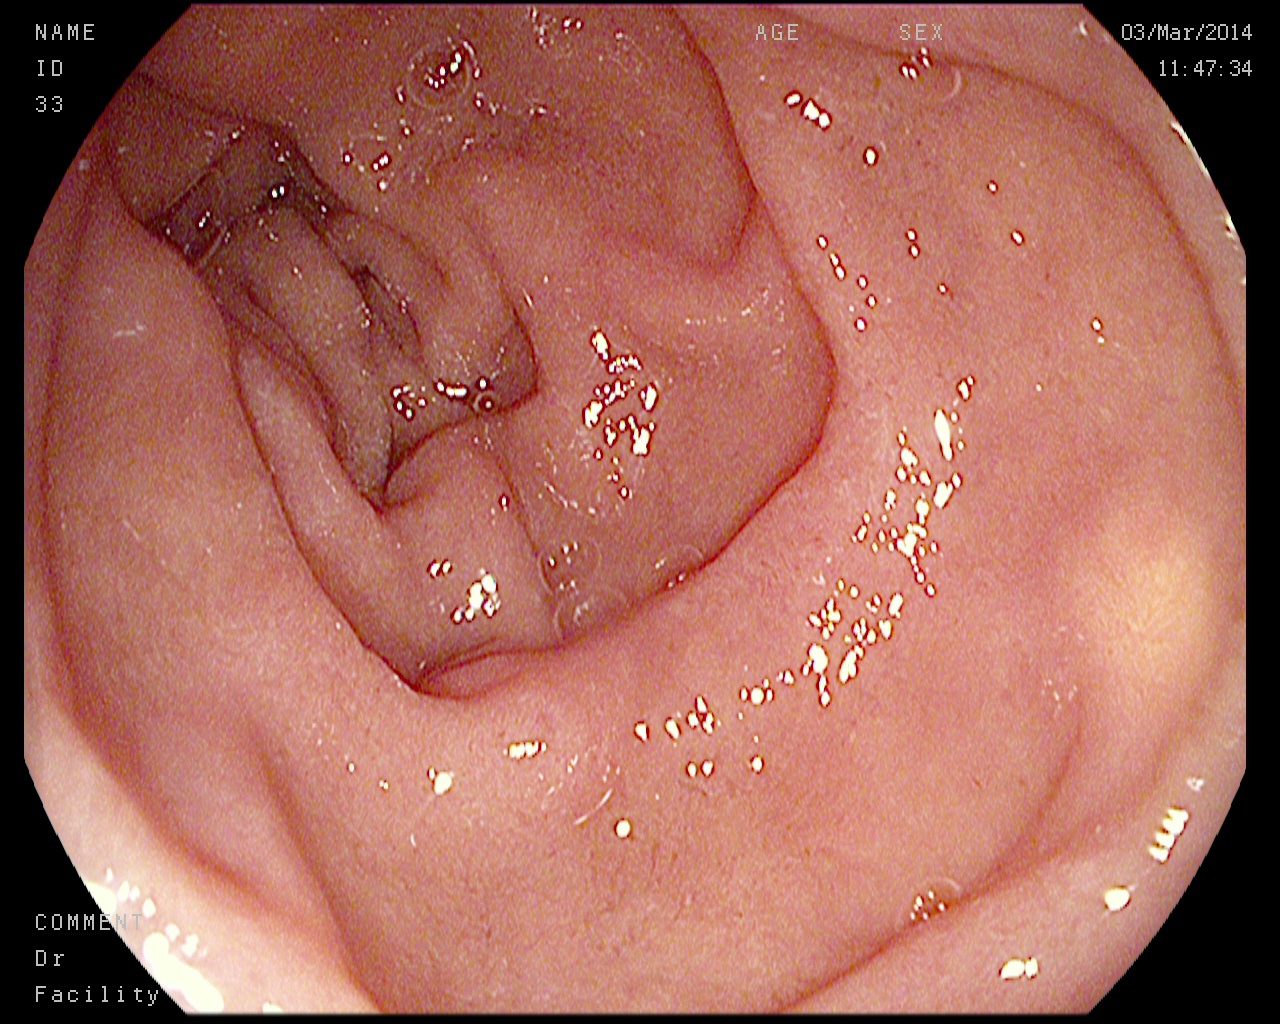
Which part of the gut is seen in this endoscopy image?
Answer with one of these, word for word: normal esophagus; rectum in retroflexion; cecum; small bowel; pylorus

small bowel